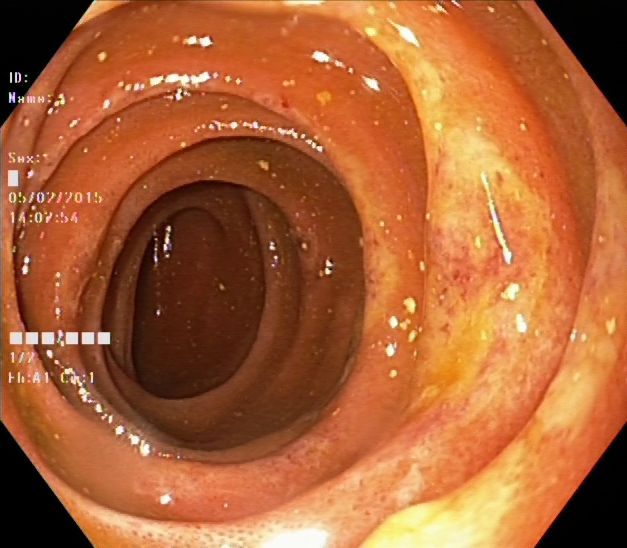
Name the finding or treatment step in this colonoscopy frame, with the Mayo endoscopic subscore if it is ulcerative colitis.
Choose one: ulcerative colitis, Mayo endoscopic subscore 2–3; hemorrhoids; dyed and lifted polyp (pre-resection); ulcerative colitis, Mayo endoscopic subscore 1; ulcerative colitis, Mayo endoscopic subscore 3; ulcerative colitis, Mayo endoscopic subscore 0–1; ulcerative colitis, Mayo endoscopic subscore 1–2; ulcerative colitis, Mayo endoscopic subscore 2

ulcerative colitis, Mayo endoscopic subscore 2–3